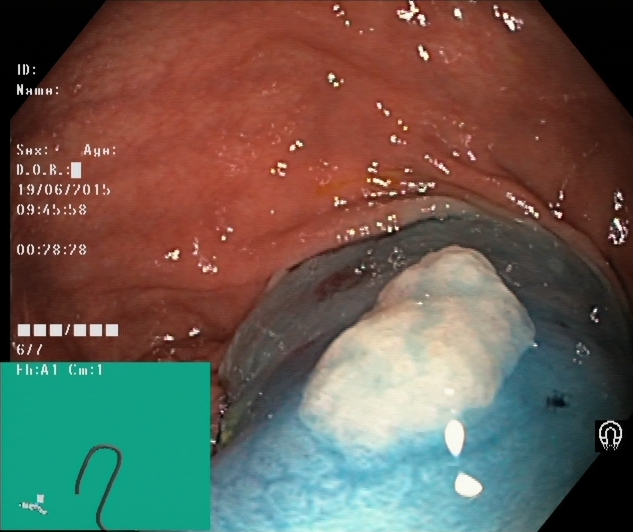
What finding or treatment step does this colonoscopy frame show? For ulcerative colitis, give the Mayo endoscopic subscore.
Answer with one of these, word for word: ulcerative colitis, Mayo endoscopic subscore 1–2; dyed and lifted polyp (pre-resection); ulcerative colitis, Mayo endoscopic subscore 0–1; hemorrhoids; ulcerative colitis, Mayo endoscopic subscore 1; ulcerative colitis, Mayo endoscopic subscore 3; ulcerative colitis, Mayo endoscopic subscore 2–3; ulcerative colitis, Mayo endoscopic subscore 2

dyed and lifted polyp (pre-resection)